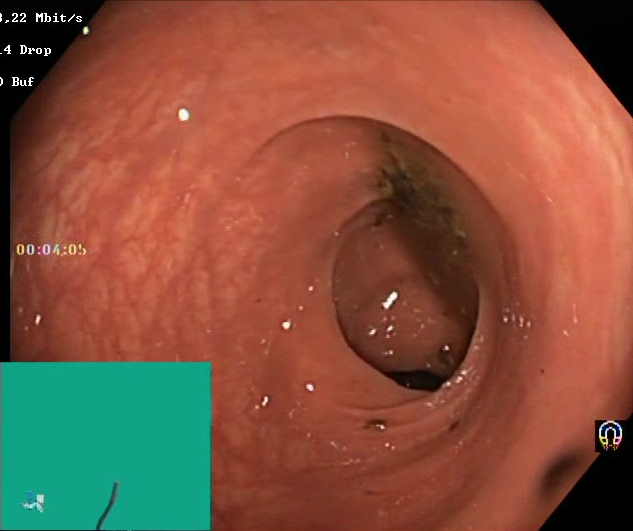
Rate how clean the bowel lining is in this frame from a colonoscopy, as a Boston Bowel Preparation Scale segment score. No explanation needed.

Boston Bowel Preparation Scale score 0–1 (inadequate preparation)